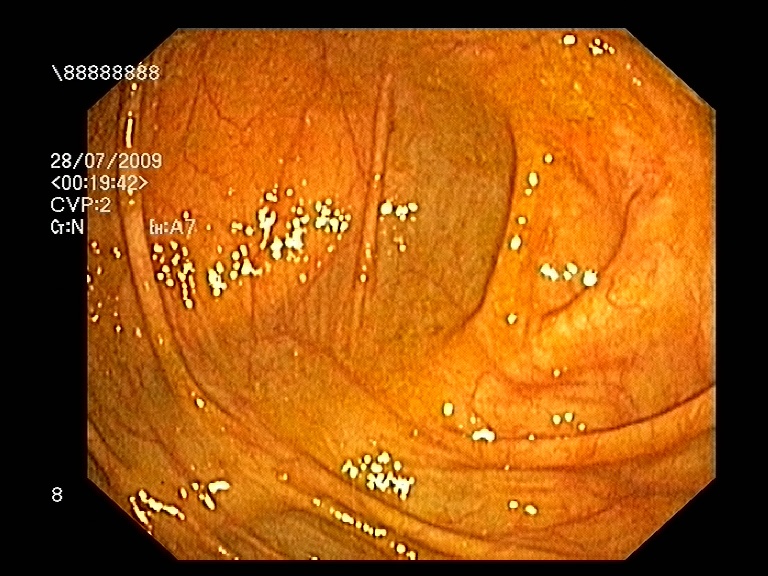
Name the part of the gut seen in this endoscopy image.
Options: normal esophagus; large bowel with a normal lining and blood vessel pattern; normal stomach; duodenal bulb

large bowel with a normal lining and blood vessel pattern